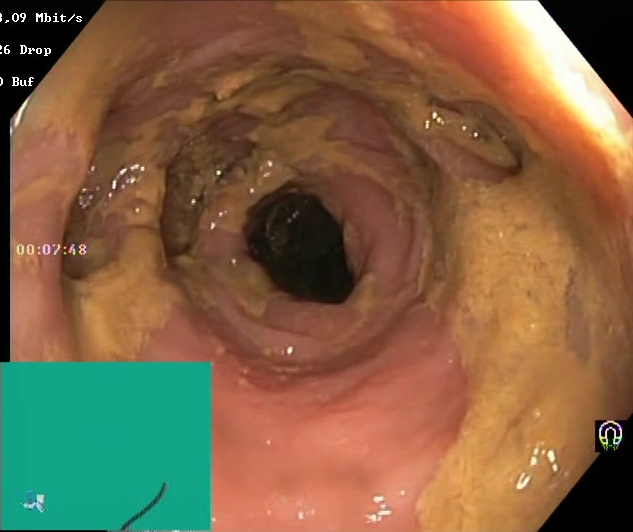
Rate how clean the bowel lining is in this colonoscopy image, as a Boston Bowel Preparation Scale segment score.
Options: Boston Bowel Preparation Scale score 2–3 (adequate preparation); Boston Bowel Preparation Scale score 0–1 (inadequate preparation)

Boston Bowel Preparation Scale score 0–1 (inadequate preparation)